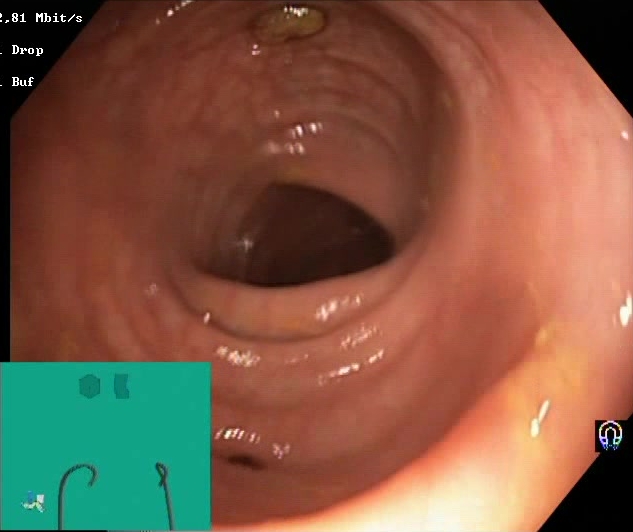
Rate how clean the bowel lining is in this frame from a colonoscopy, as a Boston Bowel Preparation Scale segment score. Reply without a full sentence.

Boston Bowel Preparation Scale score 2–3 (adequate preparation)